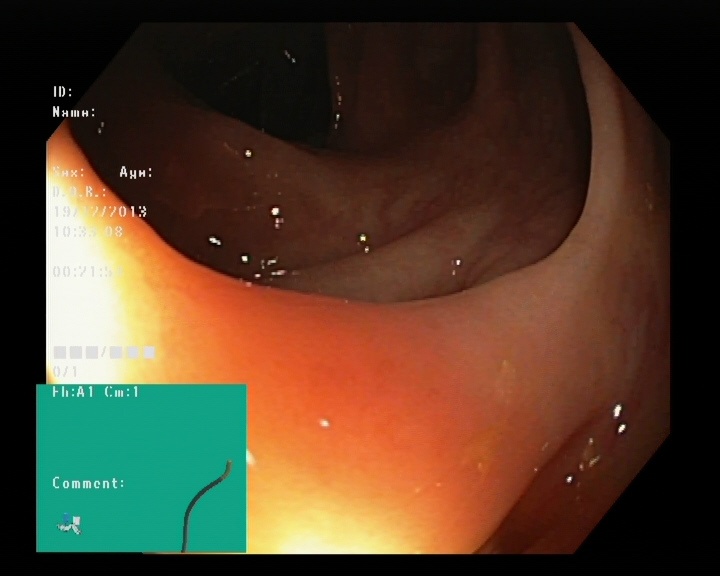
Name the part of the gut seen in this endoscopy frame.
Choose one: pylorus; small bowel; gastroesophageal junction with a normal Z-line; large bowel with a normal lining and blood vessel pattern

large bowel with a normal lining and blood vessel pattern